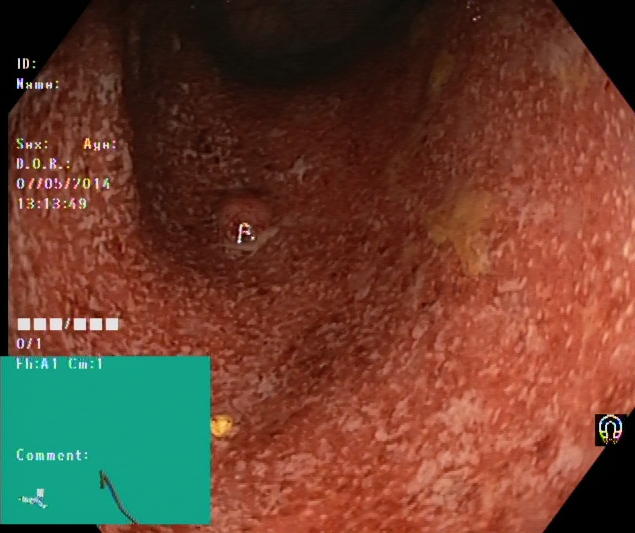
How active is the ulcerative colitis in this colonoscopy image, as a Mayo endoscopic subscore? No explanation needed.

ulcerative colitis, Mayo endoscopic subscore 2